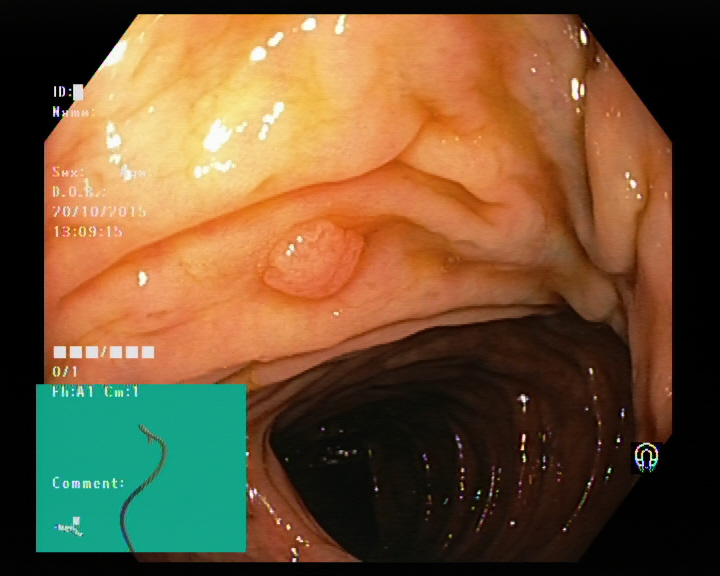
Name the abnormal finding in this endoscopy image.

colon polyp